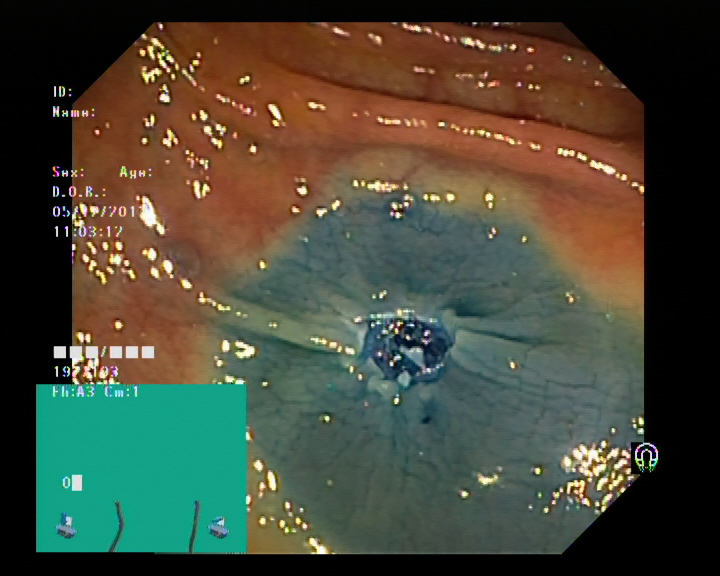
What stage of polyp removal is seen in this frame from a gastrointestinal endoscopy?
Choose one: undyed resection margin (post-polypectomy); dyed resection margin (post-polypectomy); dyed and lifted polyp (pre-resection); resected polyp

dyed resection margin (post-polypectomy)